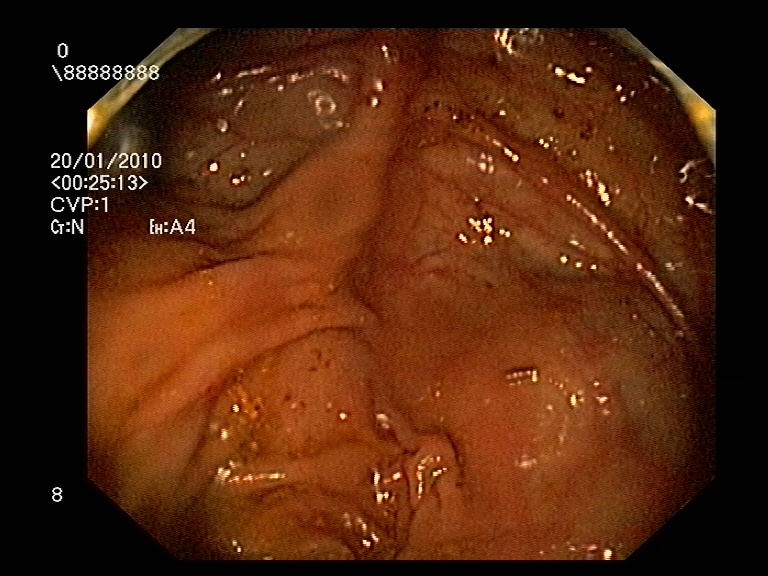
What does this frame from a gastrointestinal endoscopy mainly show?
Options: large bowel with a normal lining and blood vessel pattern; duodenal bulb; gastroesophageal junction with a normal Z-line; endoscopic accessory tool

large bowel with a normal lining and blood vessel pattern